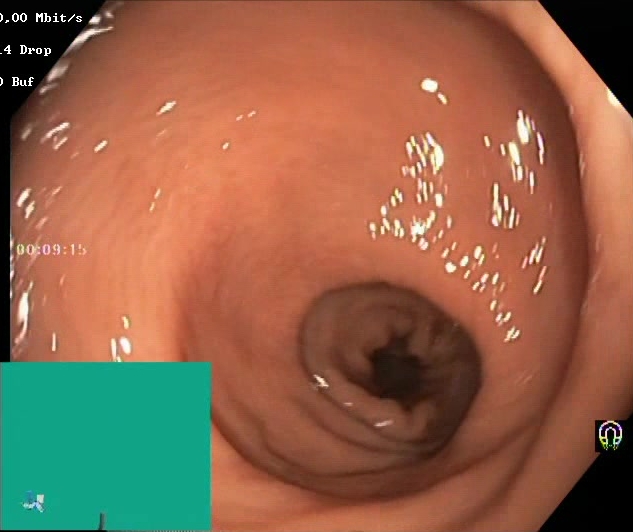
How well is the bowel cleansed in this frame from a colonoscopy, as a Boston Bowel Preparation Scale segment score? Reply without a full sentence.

Boston Bowel Preparation Scale score 2–3 (adequate preparation)